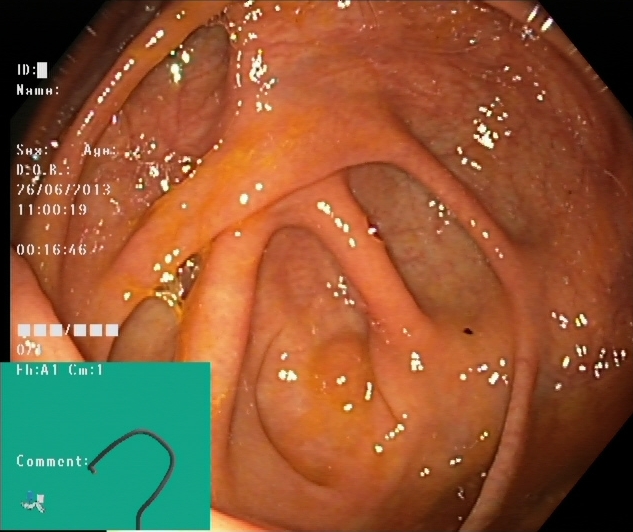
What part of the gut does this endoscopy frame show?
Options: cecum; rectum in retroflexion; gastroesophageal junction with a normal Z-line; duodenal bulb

cecum